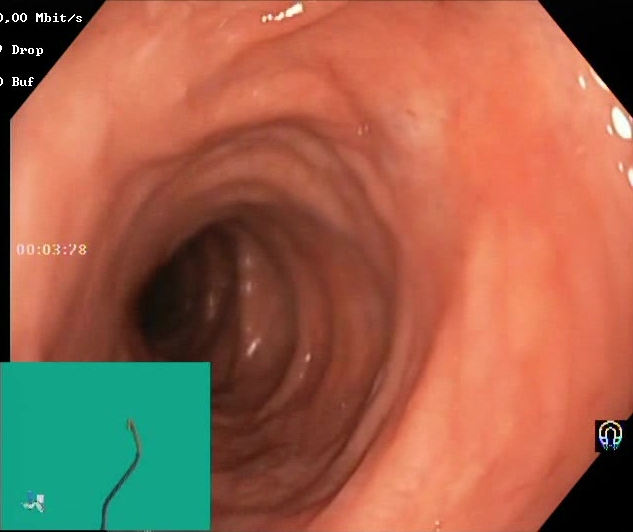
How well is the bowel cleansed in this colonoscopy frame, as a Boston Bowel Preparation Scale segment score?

Boston Bowel Preparation Scale score 2–3 (adequate preparation)